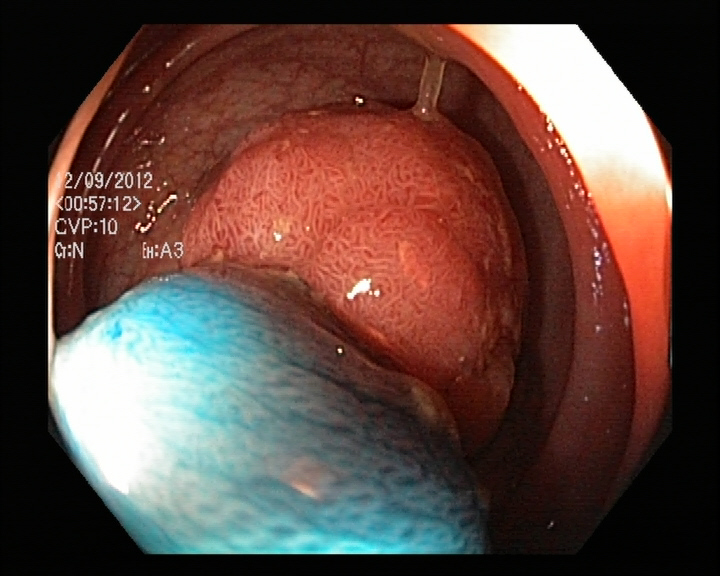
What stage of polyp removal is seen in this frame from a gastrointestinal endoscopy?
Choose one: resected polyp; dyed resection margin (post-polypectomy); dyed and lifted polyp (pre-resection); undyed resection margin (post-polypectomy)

dyed and lifted polyp (pre-resection)